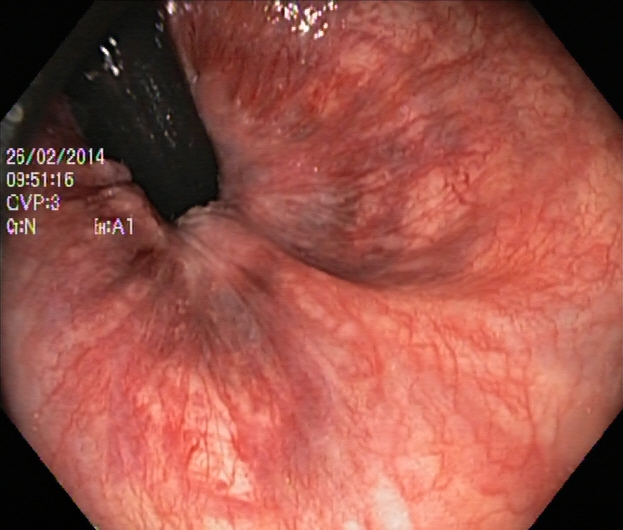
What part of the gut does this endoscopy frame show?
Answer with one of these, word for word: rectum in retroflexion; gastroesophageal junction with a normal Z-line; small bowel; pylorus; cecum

rectum in retroflexion